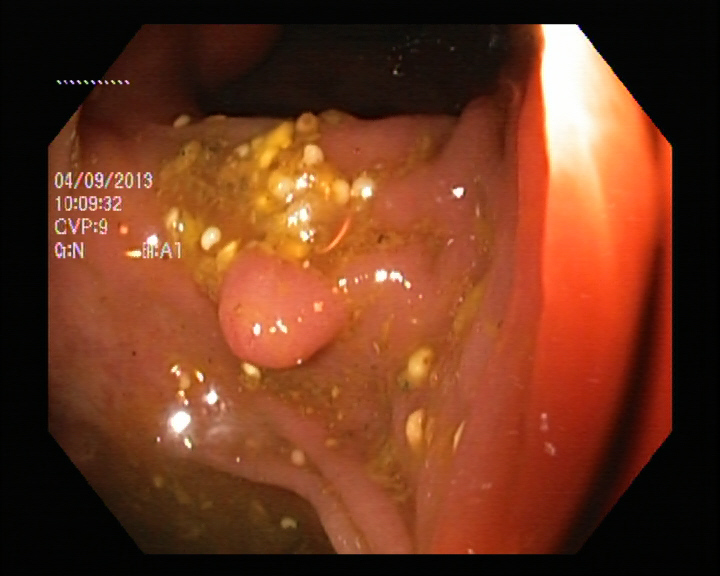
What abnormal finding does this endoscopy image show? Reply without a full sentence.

colon polyp